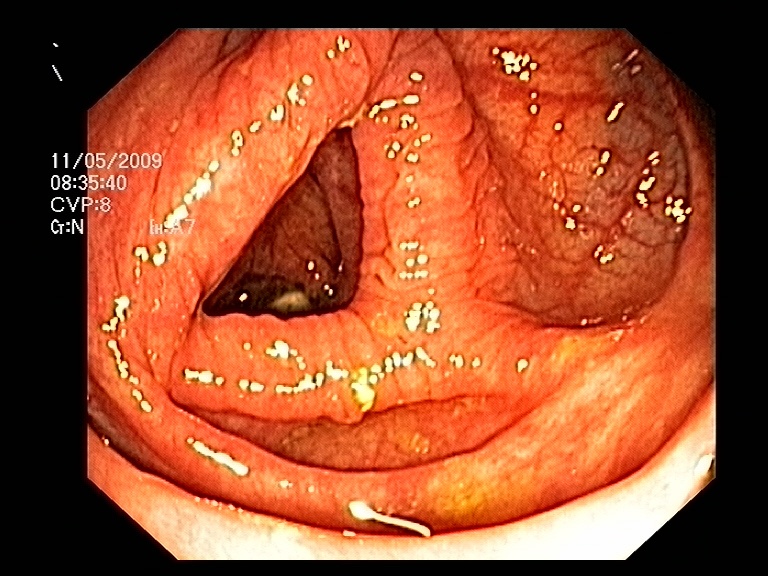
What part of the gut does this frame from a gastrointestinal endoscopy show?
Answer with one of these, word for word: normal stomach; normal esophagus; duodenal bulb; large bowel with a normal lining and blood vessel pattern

large bowel with a normal lining and blood vessel pattern